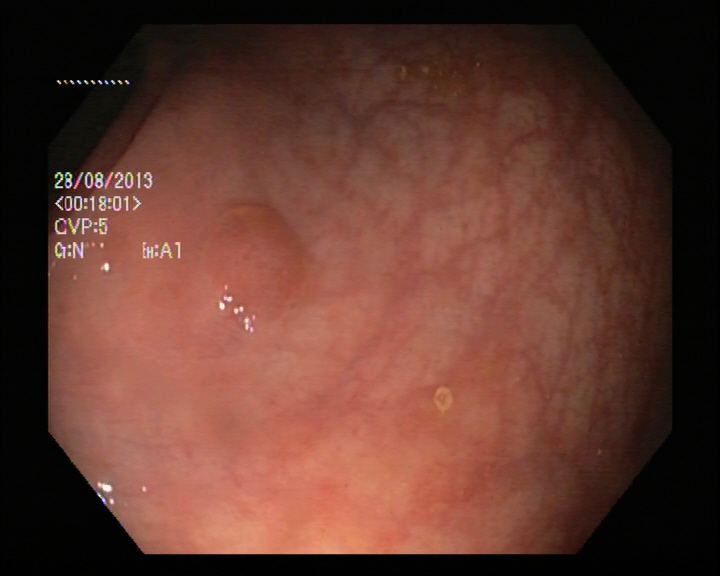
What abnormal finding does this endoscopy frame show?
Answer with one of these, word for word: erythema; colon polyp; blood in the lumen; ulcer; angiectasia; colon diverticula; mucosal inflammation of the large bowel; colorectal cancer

colon polyp